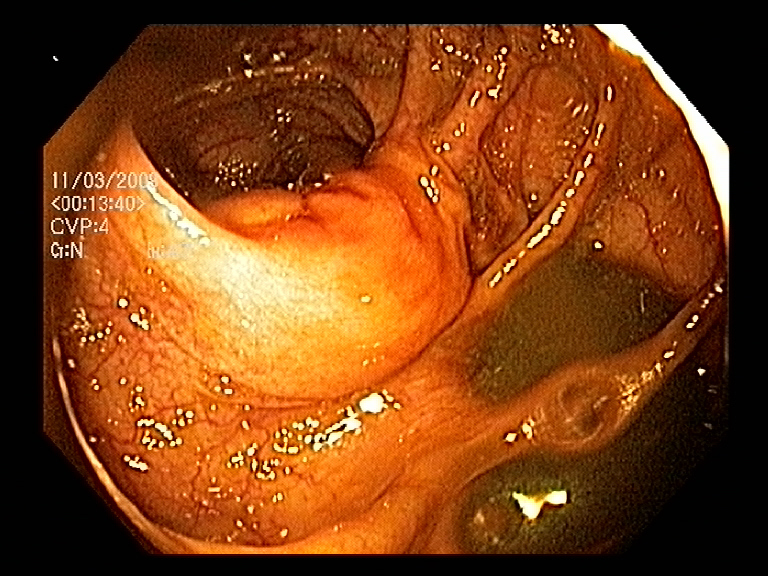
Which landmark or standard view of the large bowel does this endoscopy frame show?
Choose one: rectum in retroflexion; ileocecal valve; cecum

ileocecal valve